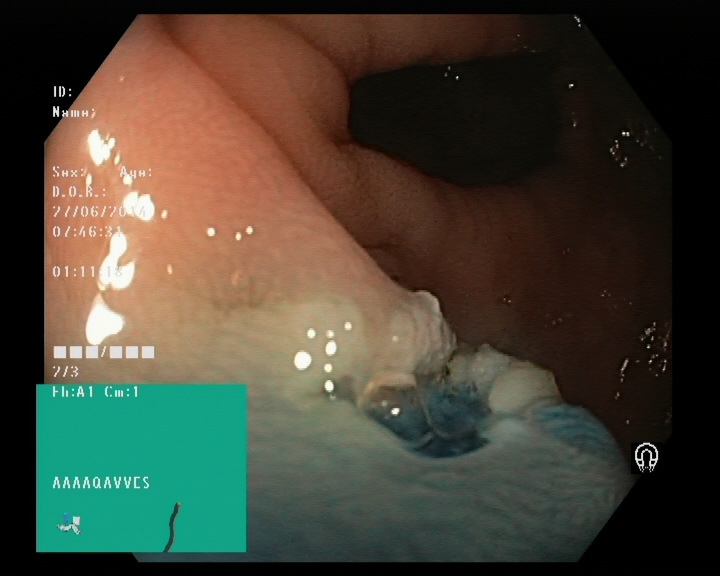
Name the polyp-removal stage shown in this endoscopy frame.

dyed resection margin (post-polypectomy)